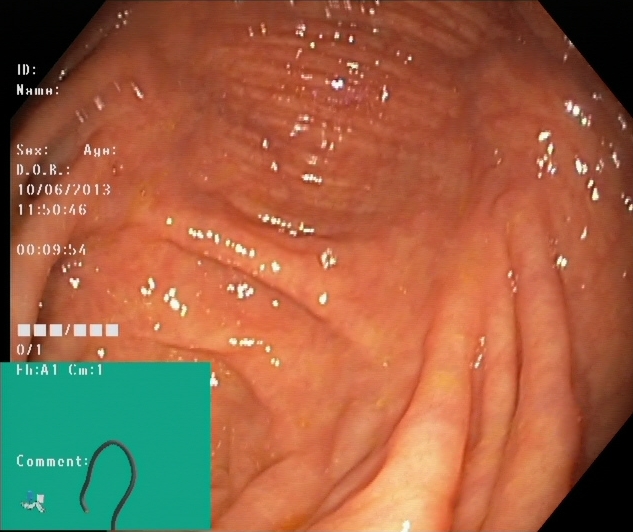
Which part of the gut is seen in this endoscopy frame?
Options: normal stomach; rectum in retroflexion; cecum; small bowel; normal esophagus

cecum